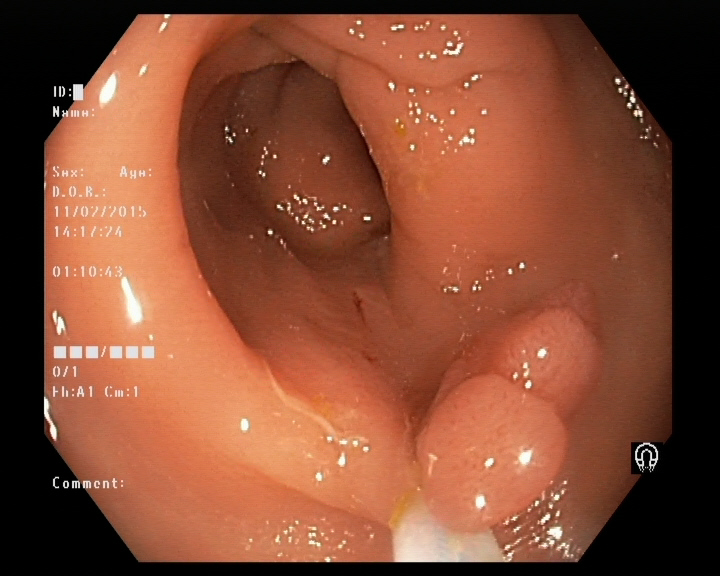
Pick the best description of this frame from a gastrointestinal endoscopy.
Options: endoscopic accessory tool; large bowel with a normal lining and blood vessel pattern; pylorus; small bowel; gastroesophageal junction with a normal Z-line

endoscopic accessory tool